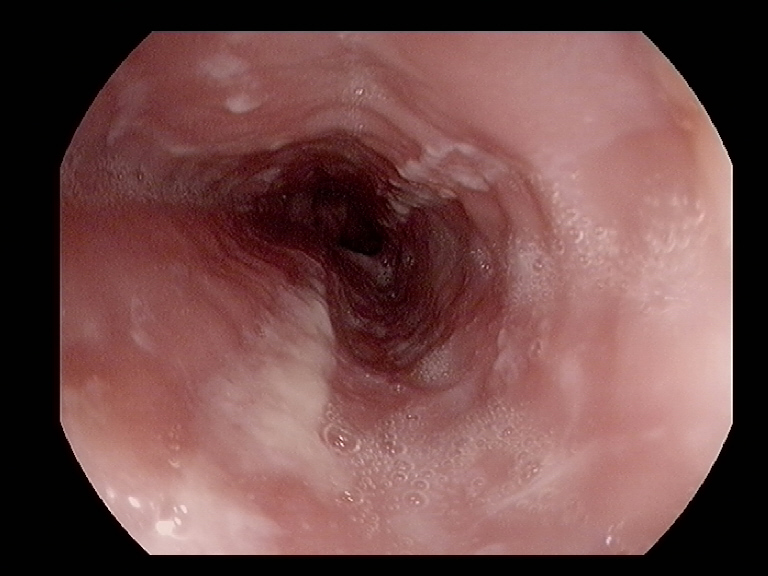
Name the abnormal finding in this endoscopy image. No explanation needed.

esophagitis